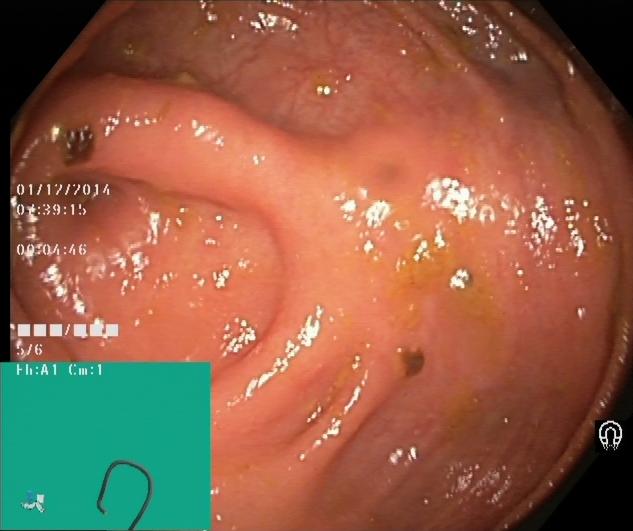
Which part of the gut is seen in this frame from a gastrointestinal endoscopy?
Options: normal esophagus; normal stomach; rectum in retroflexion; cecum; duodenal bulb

cecum